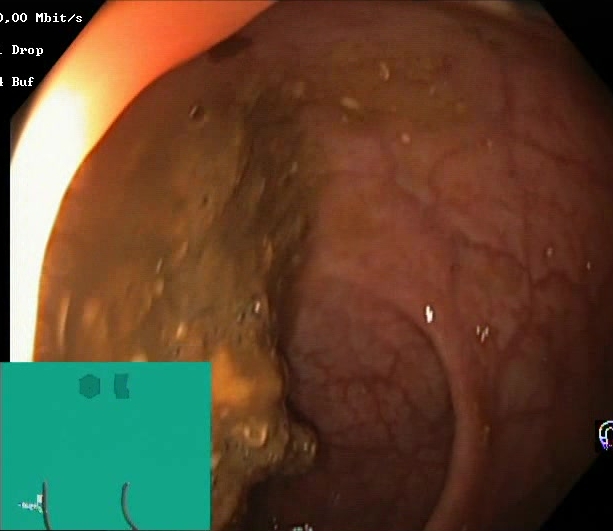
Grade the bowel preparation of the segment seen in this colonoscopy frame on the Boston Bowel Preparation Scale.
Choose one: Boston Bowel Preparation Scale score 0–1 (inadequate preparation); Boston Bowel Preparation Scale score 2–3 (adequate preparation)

Boston Bowel Preparation Scale score 0–1 (inadequate preparation)